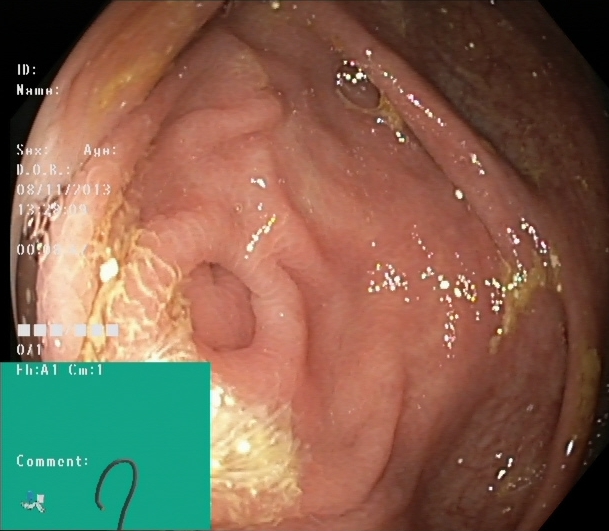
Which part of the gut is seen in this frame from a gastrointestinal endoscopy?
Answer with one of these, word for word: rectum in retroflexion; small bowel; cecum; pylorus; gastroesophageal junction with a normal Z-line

cecum